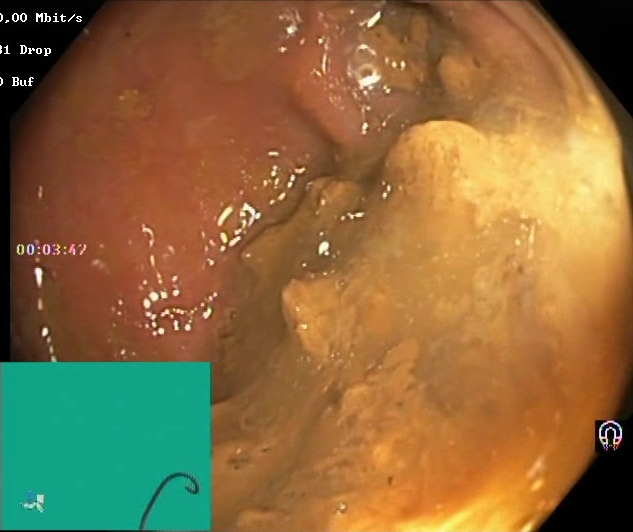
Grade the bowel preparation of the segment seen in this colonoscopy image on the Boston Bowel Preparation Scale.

Boston Bowel Preparation Scale score 0–1 (inadequate preparation)